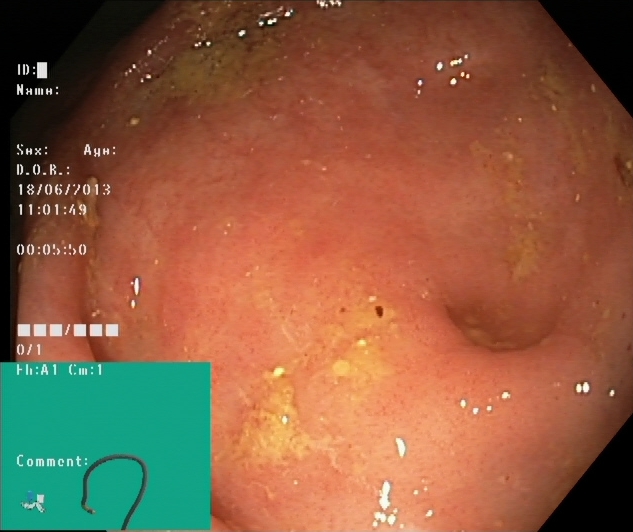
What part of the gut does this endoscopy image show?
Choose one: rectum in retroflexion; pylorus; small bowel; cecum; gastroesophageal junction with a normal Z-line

cecum